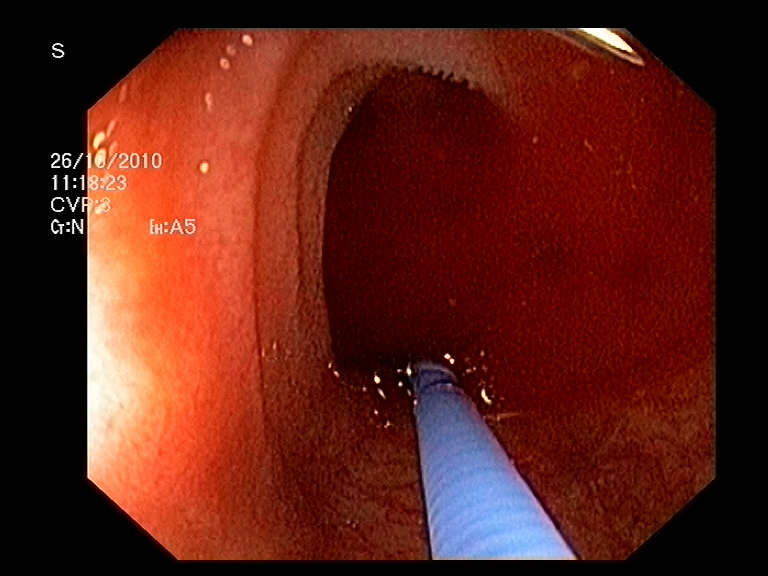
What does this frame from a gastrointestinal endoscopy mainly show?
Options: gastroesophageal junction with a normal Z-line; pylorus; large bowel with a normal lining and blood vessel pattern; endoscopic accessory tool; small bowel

endoscopic accessory tool